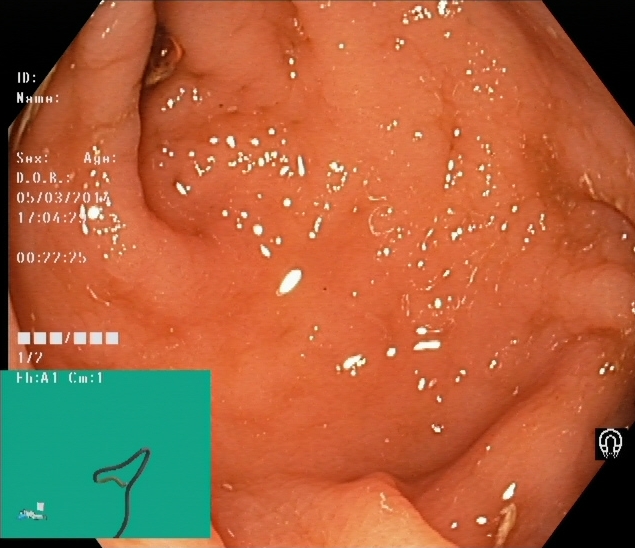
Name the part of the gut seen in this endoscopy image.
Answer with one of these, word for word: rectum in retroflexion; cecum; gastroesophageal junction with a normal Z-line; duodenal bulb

cecum